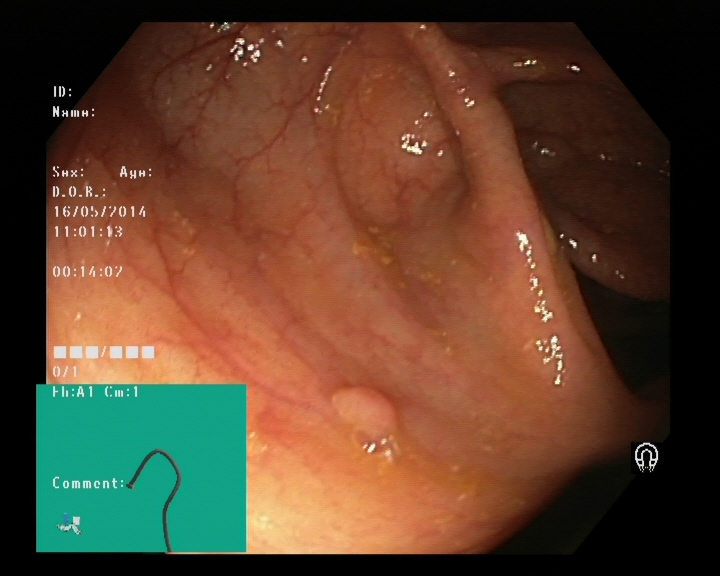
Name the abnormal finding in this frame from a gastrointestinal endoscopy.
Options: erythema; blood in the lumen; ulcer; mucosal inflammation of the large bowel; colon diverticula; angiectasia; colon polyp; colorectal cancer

colon polyp